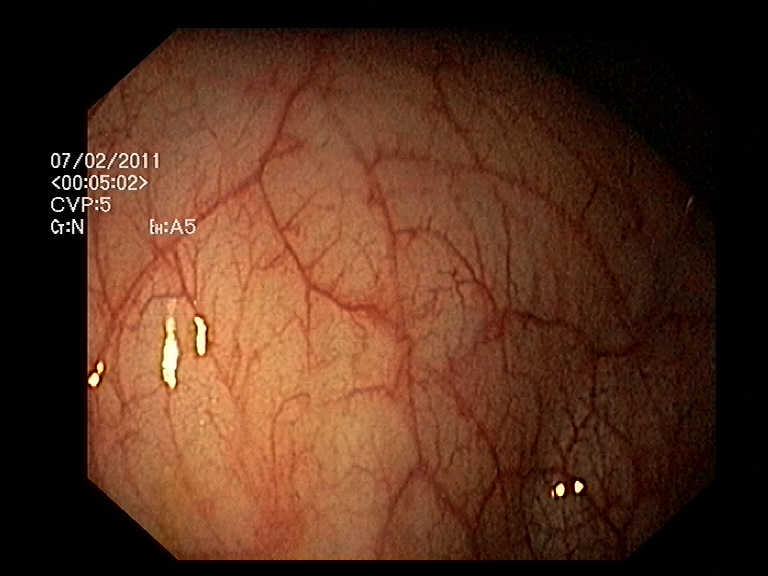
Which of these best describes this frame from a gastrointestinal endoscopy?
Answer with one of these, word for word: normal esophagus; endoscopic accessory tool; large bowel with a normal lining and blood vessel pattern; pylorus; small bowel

large bowel with a normal lining and blood vessel pattern